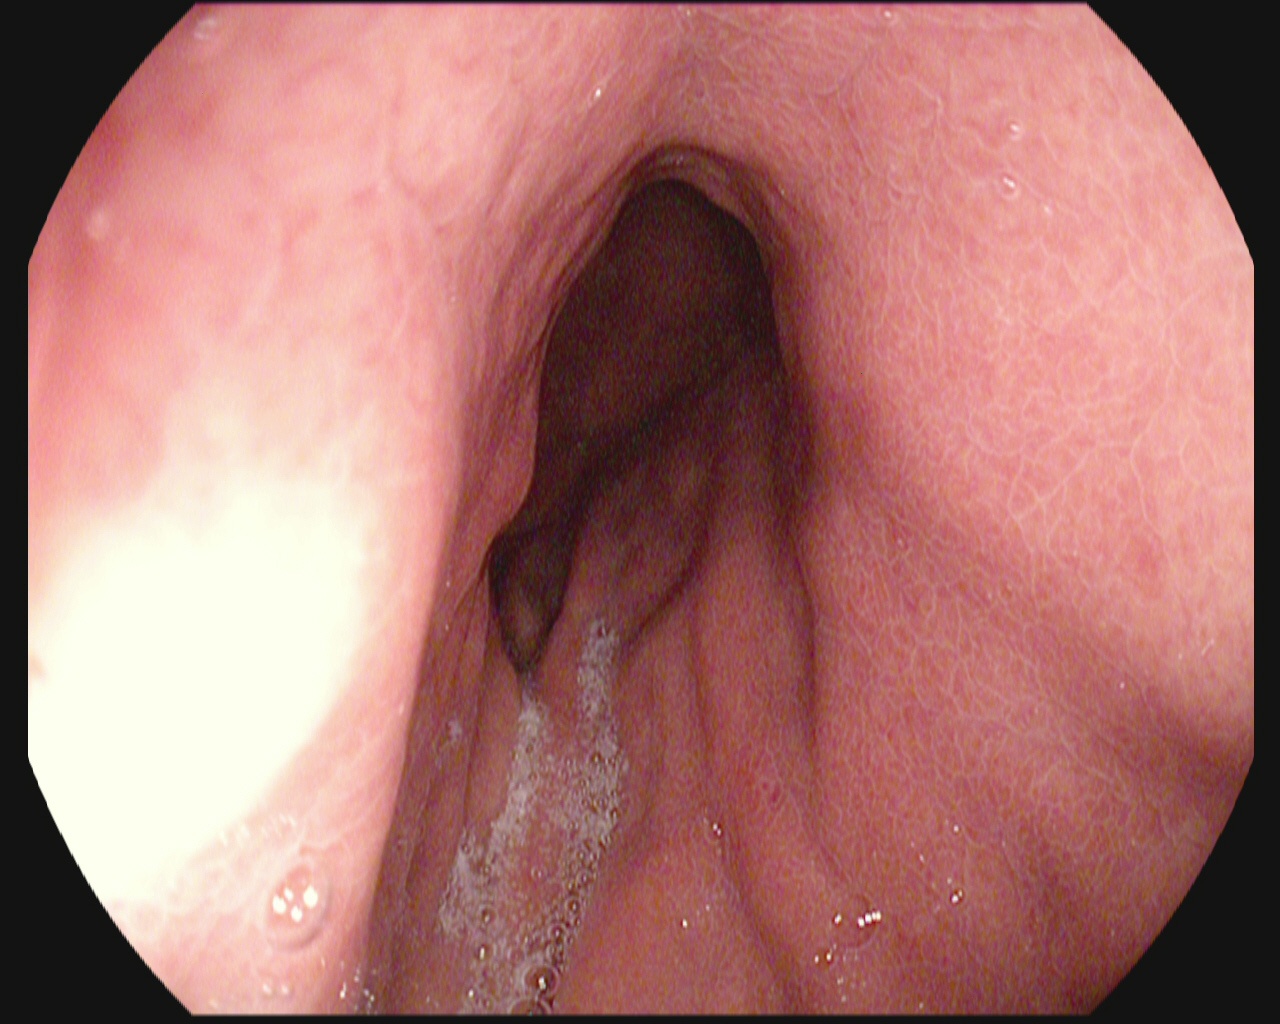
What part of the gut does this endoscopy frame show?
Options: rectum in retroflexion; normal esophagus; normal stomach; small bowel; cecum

normal stomach